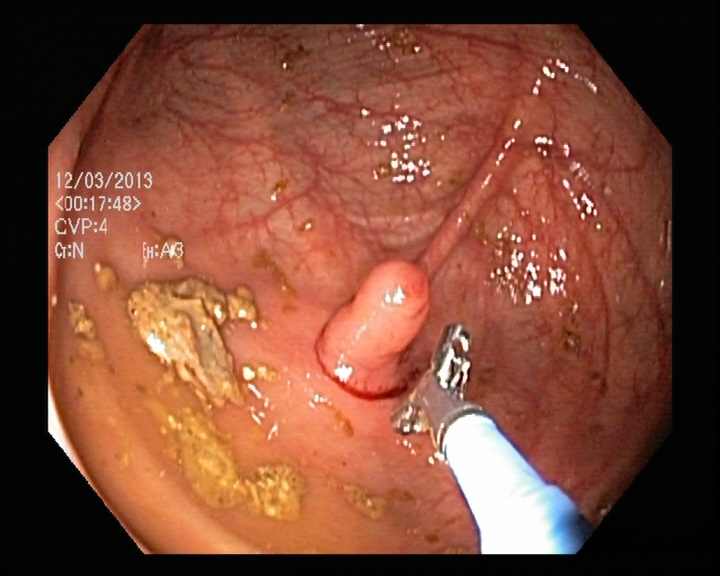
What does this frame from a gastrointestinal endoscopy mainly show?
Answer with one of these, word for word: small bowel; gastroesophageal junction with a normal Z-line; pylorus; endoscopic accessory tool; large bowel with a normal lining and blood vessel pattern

endoscopic accessory tool